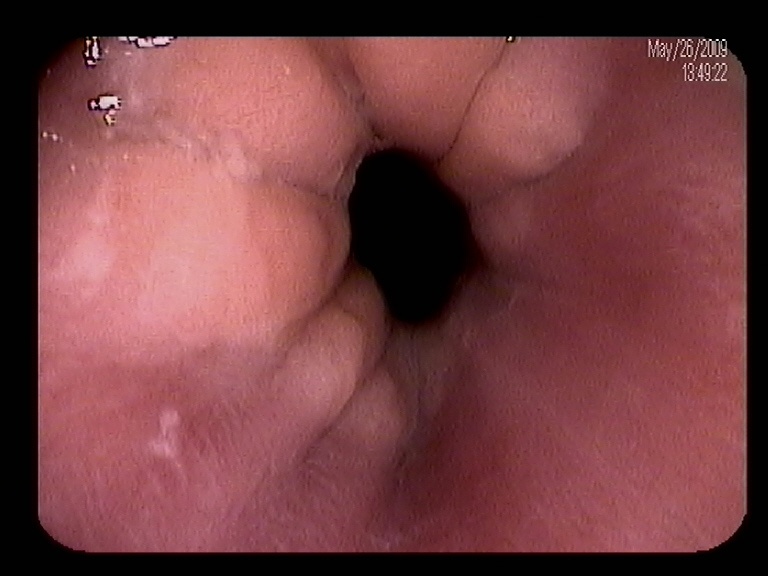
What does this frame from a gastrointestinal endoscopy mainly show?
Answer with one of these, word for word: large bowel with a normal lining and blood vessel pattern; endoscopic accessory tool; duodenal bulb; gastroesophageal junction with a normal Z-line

gastroesophageal junction with a normal Z-line